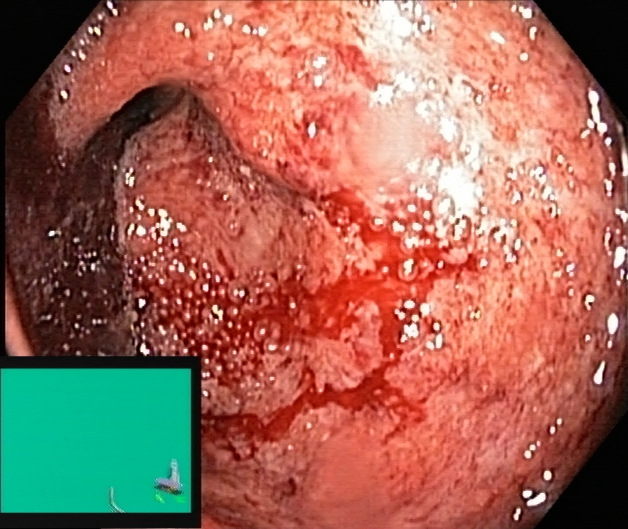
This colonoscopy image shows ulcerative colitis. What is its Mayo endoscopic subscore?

ulcerative colitis, Mayo endoscopic subscore 3